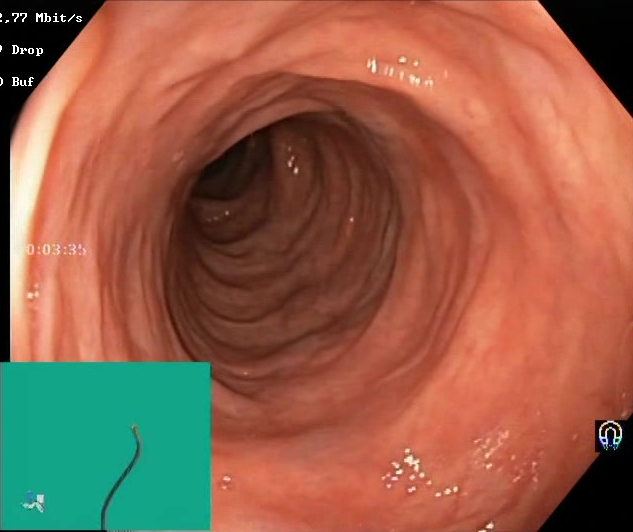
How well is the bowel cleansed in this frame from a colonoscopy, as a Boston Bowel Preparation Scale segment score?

Boston Bowel Preparation Scale score 2–3 (adequate preparation)